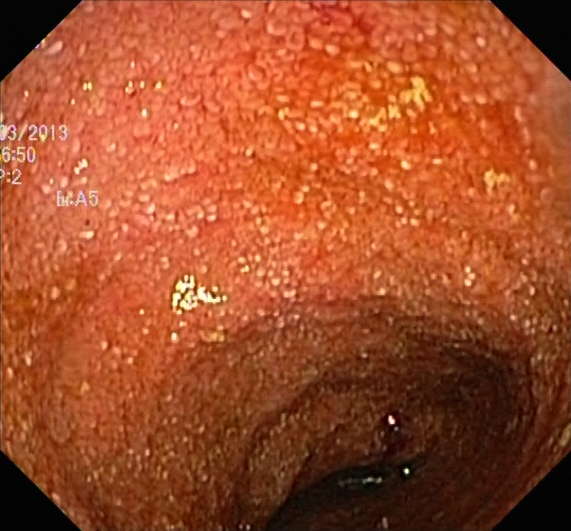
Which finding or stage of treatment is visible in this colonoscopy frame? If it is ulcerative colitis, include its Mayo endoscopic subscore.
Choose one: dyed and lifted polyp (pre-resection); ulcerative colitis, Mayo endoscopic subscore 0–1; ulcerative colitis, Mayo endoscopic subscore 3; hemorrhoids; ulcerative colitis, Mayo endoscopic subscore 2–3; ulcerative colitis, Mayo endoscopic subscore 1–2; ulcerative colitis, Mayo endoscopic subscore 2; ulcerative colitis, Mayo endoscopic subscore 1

ulcerative colitis, Mayo endoscopic subscore 2